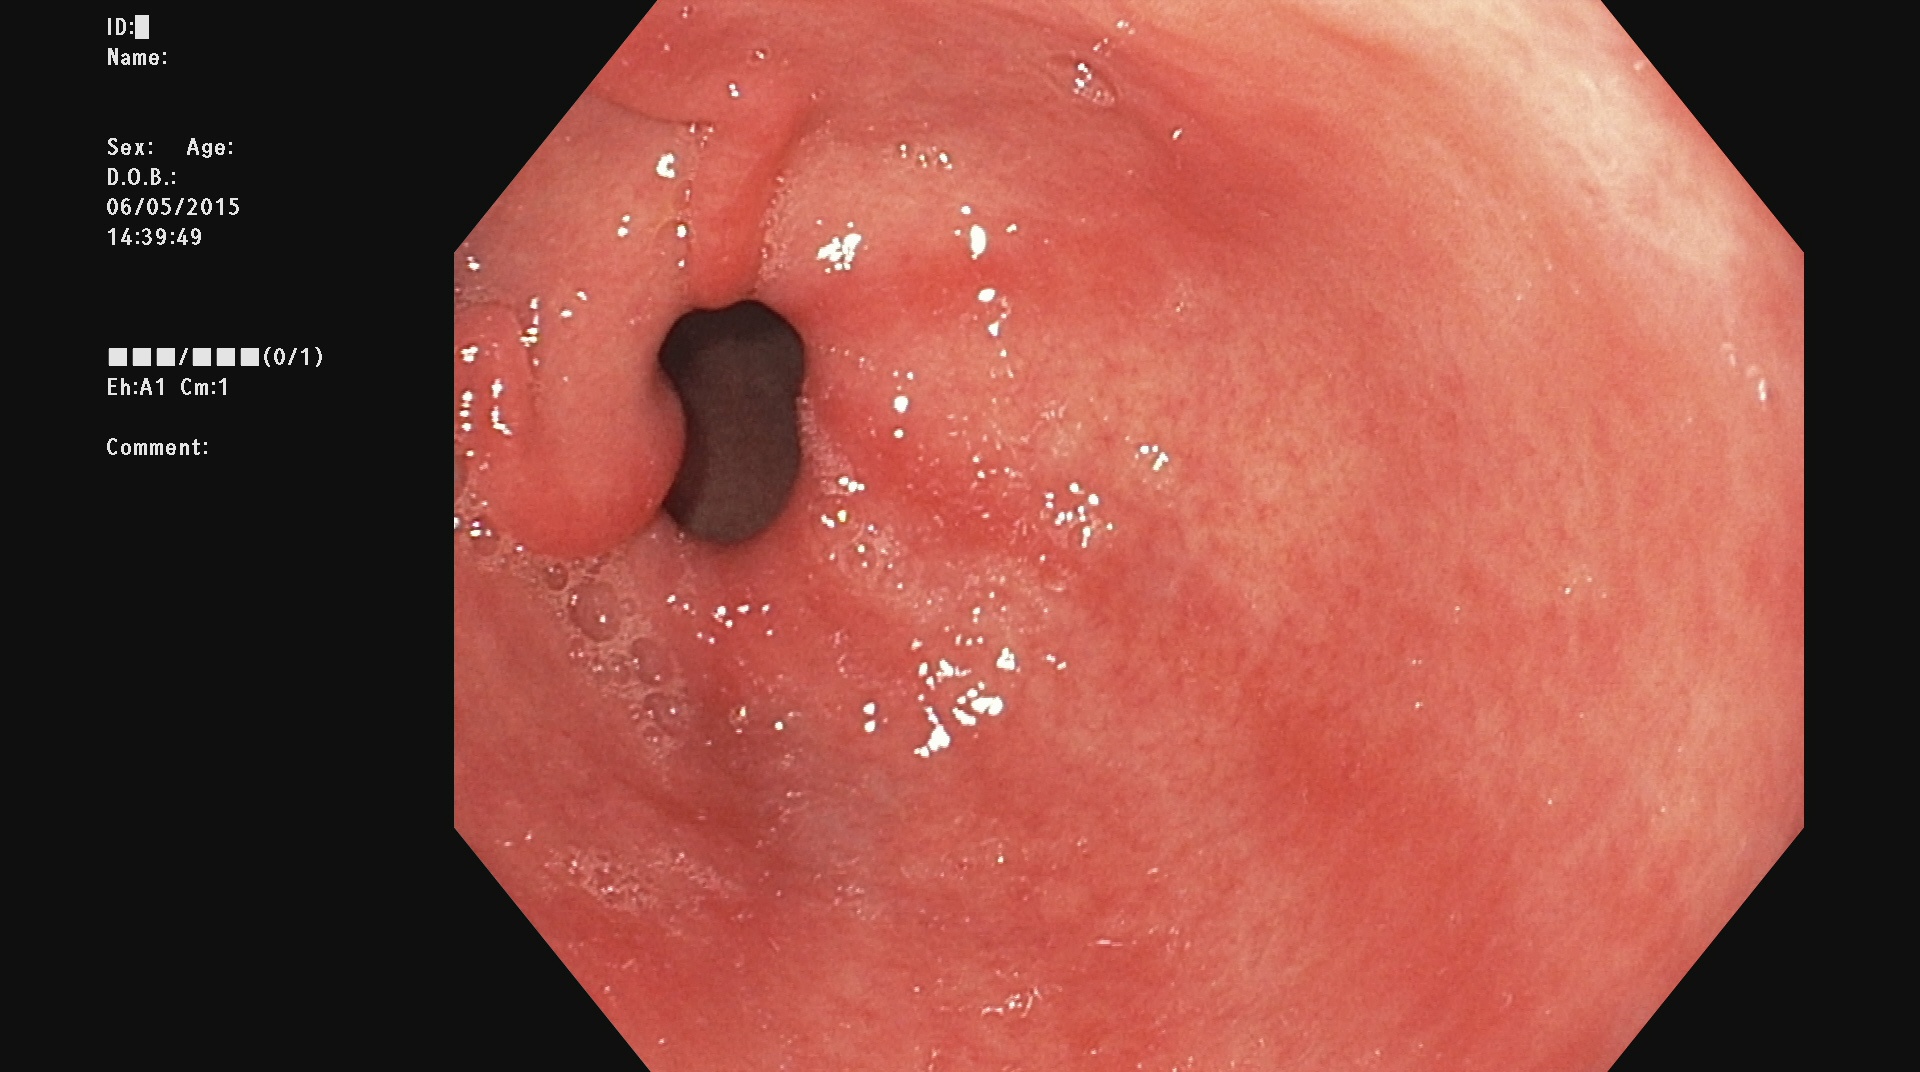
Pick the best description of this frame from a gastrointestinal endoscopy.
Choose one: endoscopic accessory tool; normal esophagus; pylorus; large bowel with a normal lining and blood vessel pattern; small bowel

pylorus